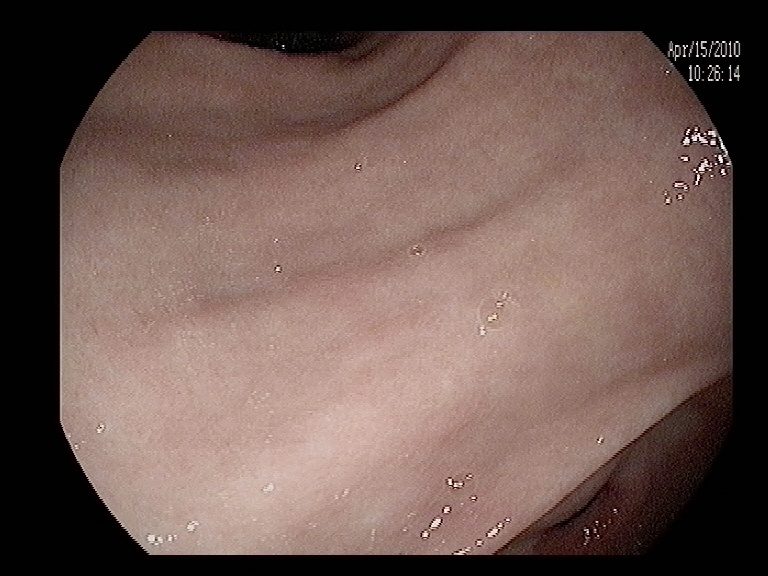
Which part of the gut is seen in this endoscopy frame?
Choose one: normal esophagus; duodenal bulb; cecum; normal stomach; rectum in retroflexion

normal stomach